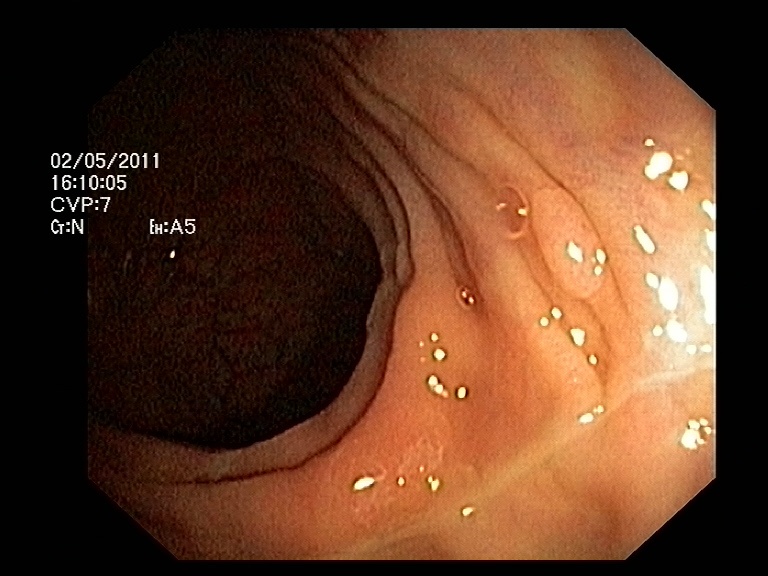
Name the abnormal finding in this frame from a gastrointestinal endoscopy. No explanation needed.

colon polyp